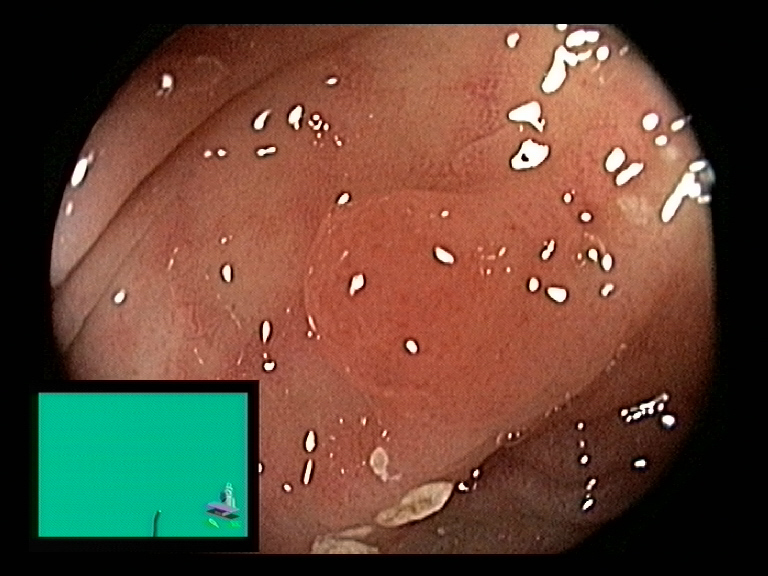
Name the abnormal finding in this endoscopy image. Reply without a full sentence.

colon polyp